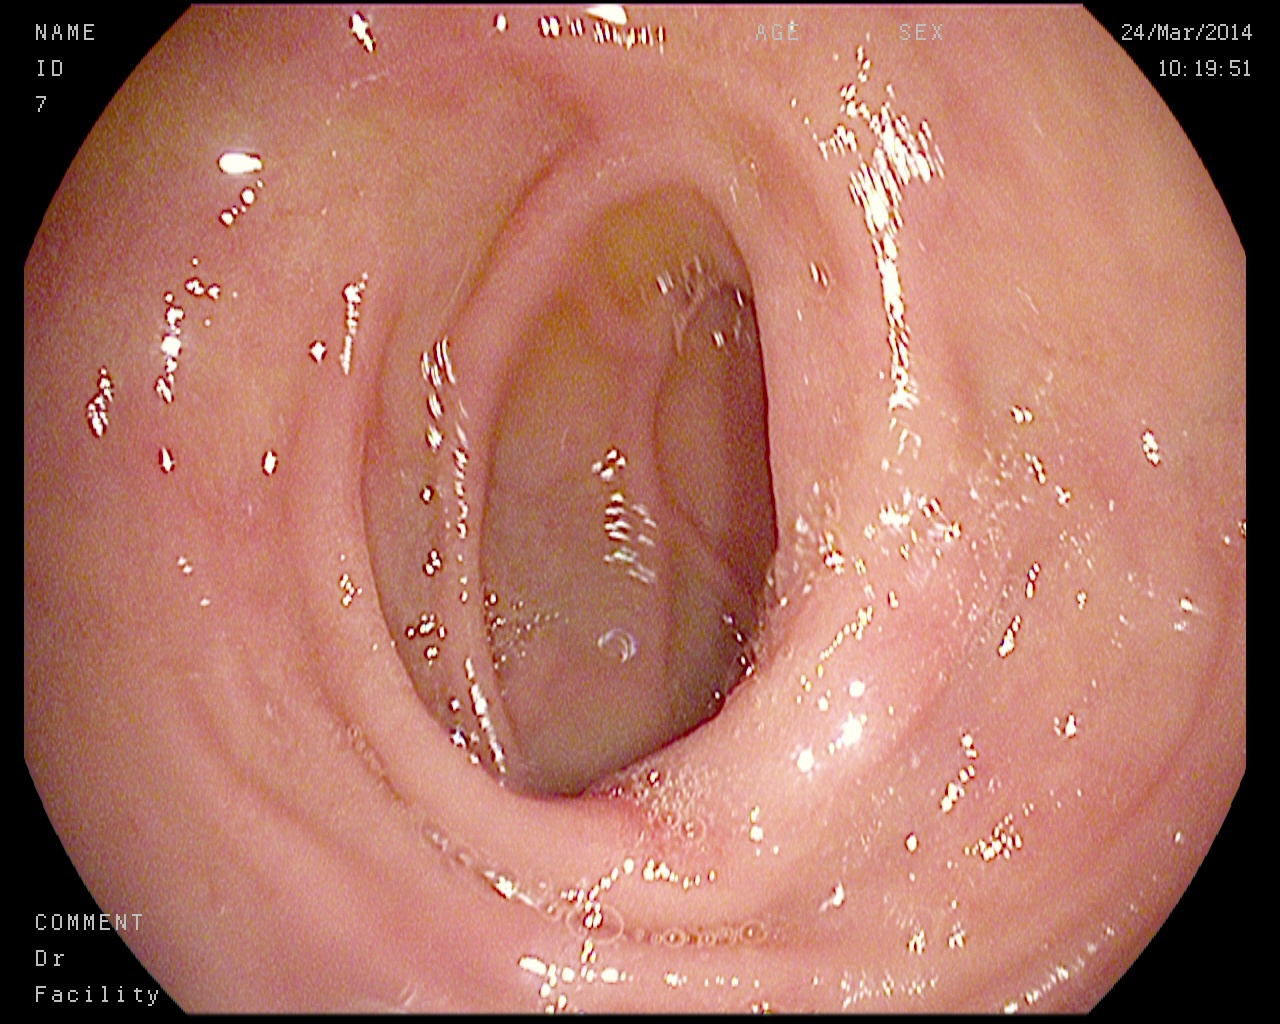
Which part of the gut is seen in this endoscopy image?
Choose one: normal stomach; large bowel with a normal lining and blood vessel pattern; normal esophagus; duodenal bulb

duodenal bulb